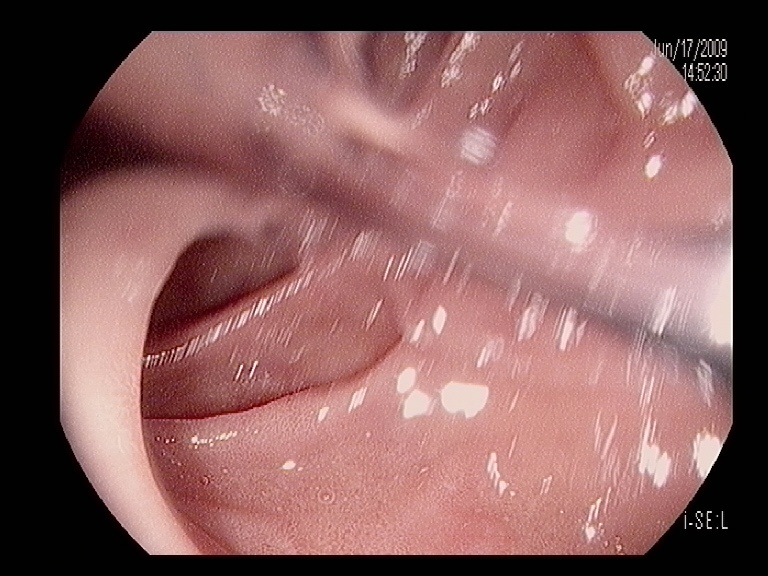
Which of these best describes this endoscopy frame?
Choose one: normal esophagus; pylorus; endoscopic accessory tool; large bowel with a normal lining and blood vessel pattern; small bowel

small bowel